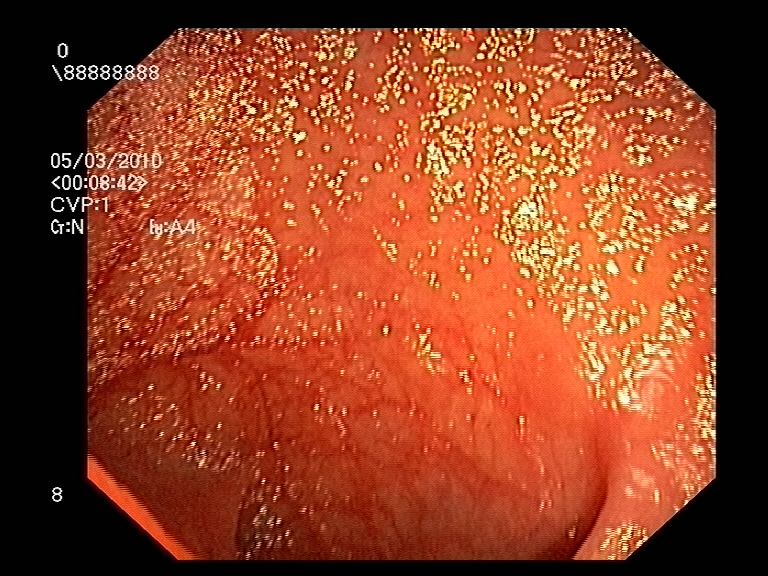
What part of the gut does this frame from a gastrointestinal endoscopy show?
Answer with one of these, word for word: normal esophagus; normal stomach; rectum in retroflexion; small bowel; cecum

small bowel